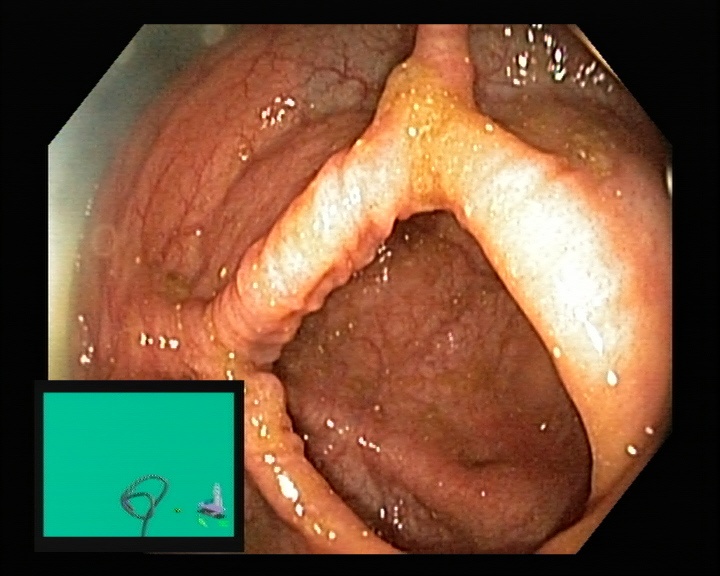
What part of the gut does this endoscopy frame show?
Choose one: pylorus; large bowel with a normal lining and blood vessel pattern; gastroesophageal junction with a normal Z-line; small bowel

large bowel with a normal lining and blood vessel pattern